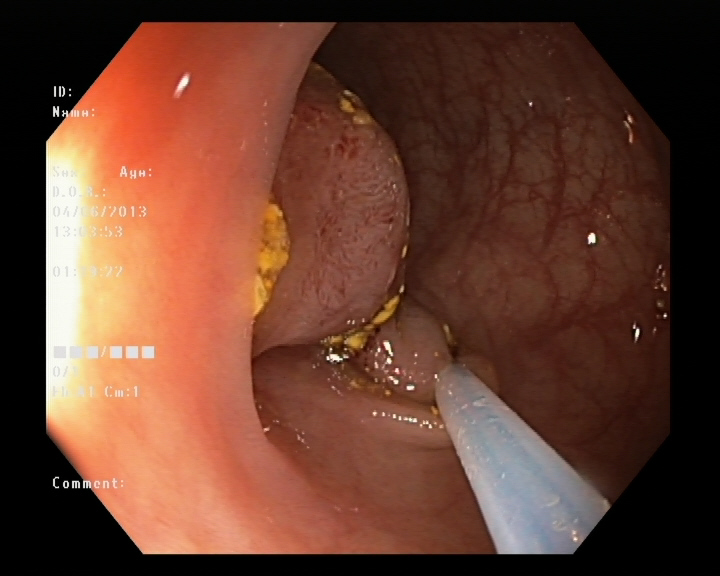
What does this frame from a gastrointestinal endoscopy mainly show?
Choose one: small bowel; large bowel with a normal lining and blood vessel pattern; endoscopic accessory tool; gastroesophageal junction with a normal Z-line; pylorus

endoscopic accessory tool